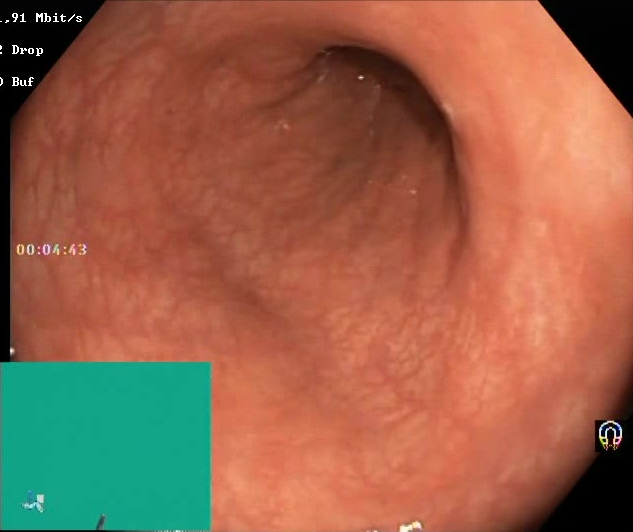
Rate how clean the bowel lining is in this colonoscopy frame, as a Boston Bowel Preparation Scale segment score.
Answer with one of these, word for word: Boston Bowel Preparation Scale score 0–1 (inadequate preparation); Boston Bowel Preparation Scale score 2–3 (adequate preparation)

Boston Bowel Preparation Scale score 2–3 (adequate preparation)